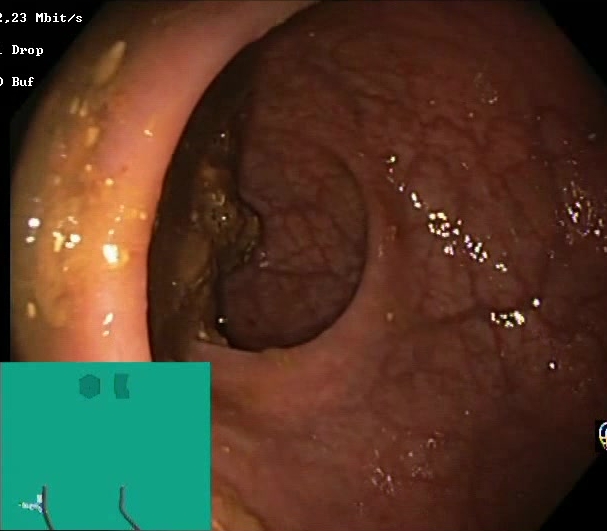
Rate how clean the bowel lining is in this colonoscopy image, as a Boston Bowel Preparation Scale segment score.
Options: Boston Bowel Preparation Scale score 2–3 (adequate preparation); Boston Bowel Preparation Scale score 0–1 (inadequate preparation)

Boston Bowel Preparation Scale score 0–1 (inadequate preparation)